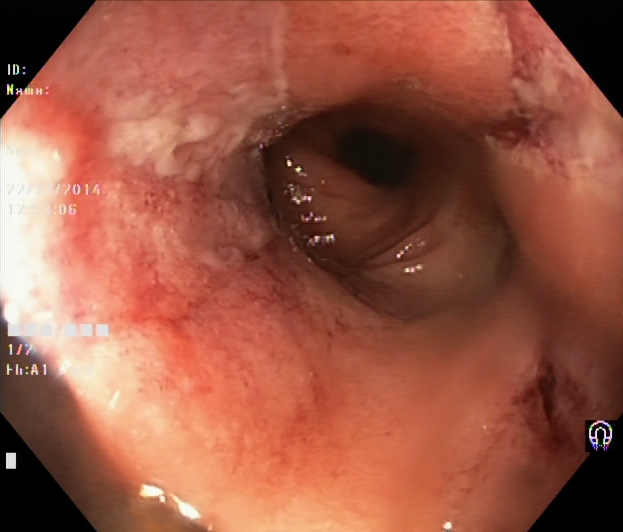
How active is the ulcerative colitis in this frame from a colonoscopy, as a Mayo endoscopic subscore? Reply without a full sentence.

ulcerative colitis, Mayo endoscopic subscore 2–3